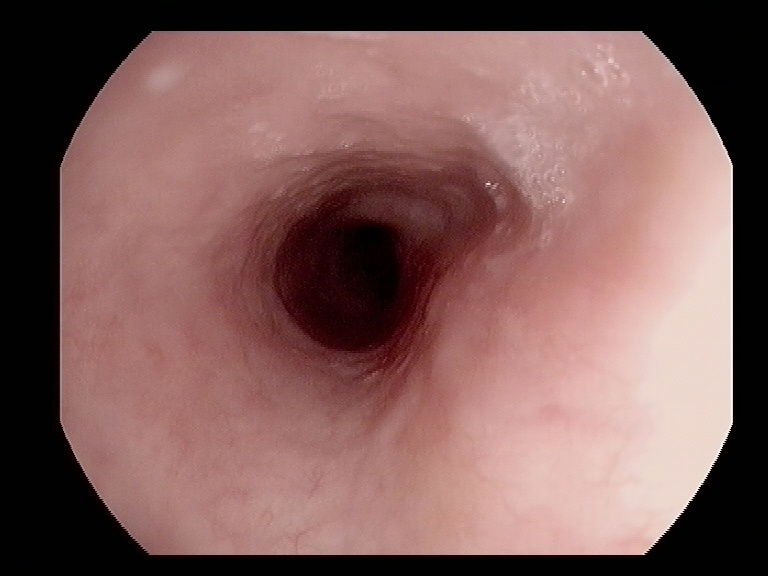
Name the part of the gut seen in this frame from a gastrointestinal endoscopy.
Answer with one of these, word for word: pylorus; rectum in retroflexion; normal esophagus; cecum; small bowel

normal esophagus